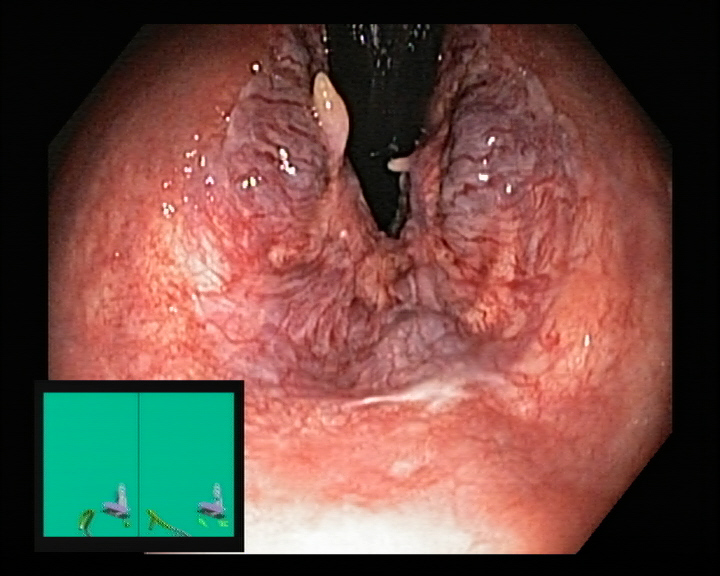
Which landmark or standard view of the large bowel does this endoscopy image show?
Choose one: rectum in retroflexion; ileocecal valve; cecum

rectum in retroflexion